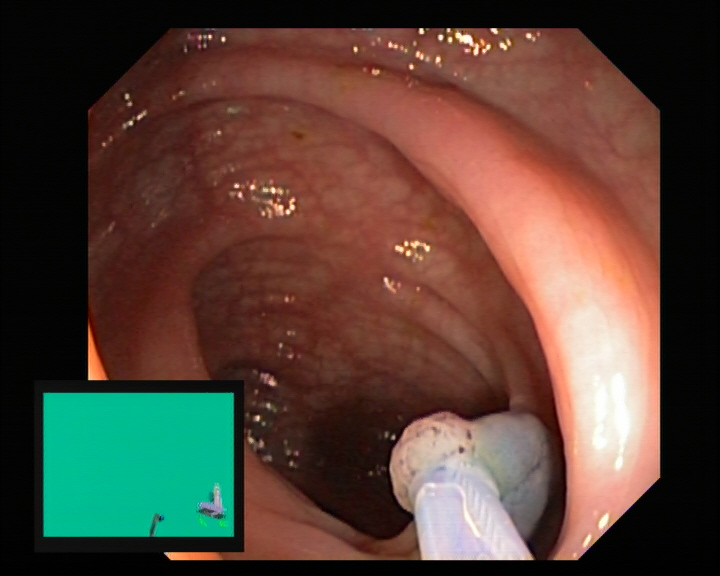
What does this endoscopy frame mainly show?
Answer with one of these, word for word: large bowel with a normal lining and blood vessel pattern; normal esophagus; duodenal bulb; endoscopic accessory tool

endoscopic accessory tool